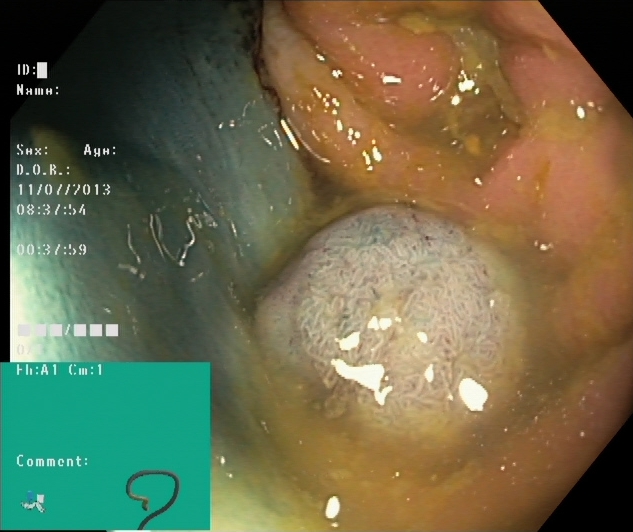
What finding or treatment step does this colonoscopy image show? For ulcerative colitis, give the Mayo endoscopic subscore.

dyed and lifted polyp (pre-resection)